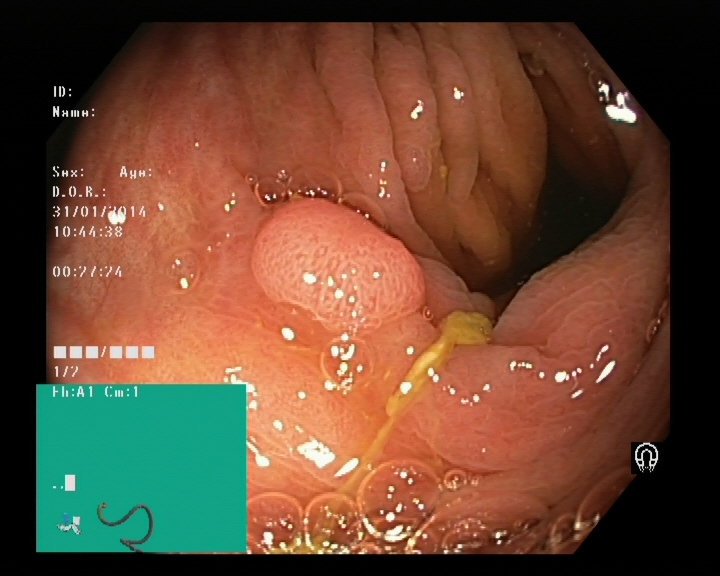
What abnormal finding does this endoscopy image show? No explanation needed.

colon polyp